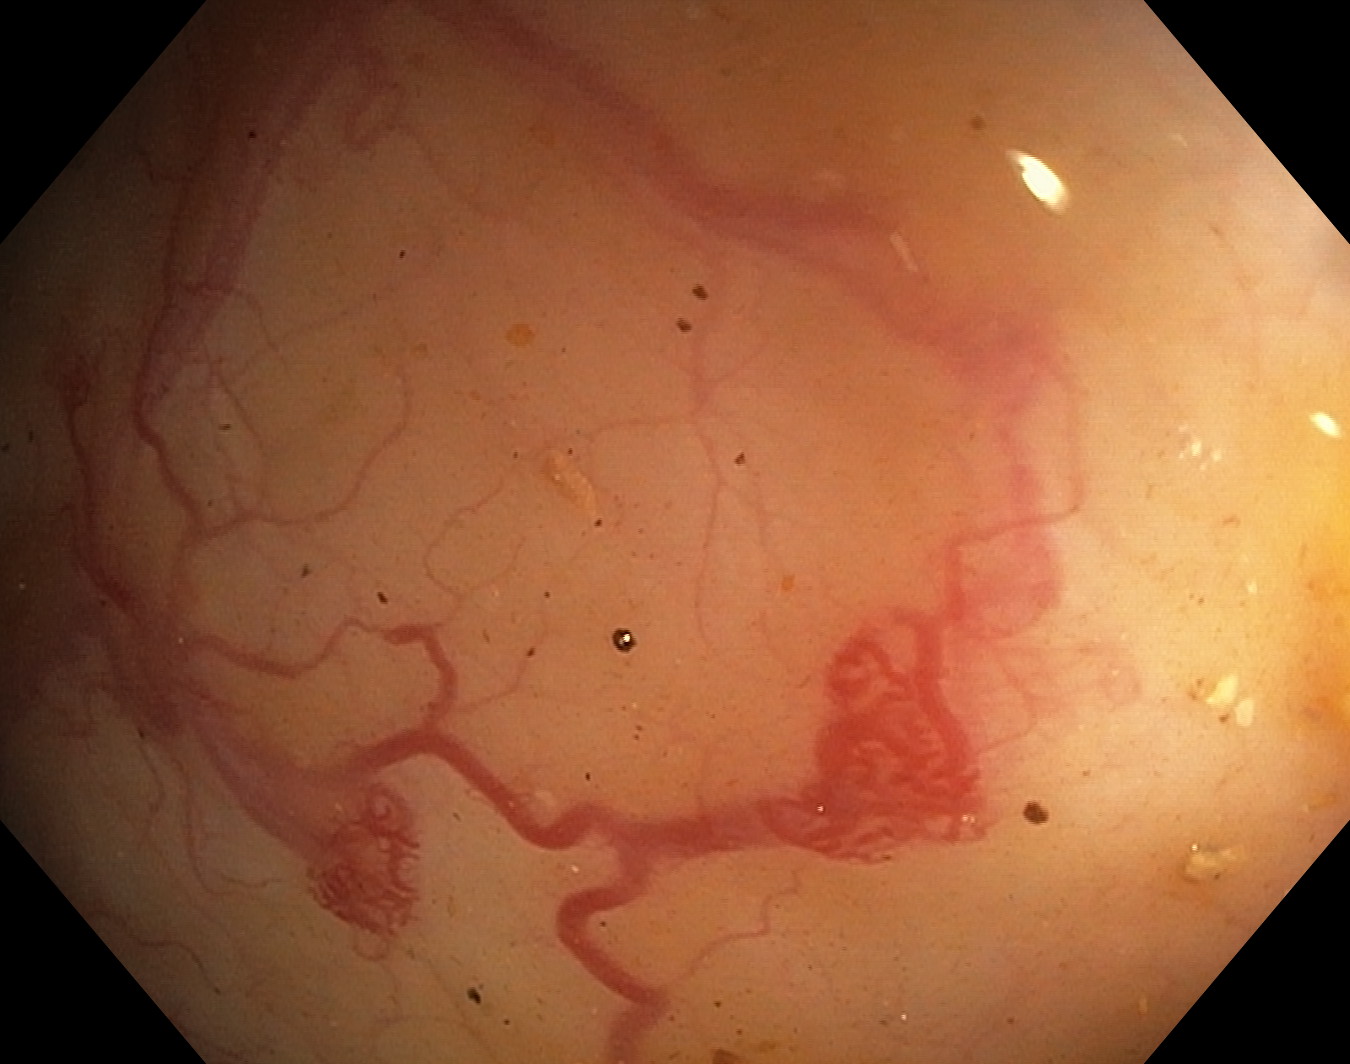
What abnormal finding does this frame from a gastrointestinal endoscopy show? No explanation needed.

angiectasia